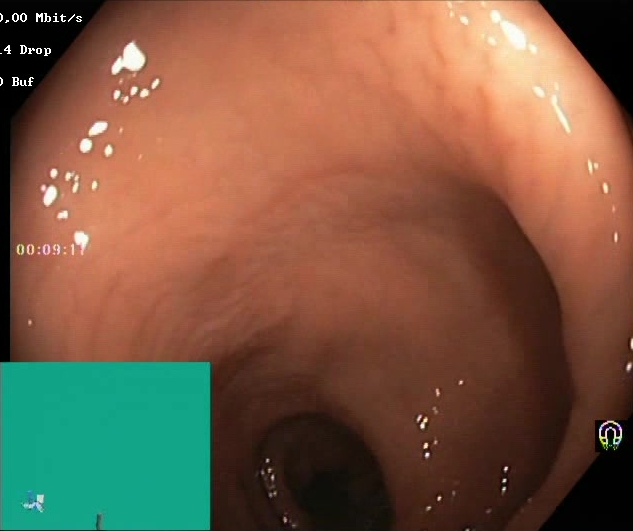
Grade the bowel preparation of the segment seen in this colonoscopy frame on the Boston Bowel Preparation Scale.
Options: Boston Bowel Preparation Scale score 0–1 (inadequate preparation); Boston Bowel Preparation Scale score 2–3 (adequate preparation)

Boston Bowel Preparation Scale score 2–3 (adequate preparation)